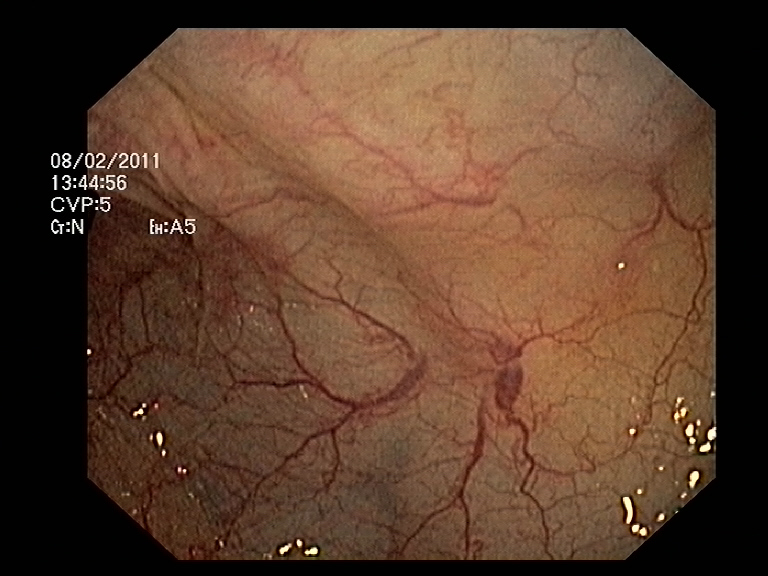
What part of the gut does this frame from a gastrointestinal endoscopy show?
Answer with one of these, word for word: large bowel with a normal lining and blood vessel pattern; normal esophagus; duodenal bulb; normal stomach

large bowel with a normal lining and blood vessel pattern